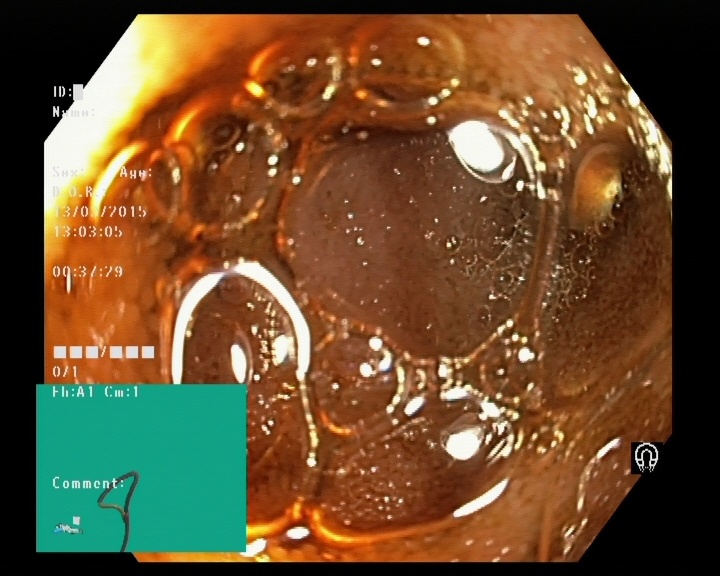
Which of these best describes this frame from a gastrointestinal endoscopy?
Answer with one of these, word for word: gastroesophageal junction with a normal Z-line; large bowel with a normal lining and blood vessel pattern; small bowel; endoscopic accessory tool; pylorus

large bowel with a normal lining and blood vessel pattern